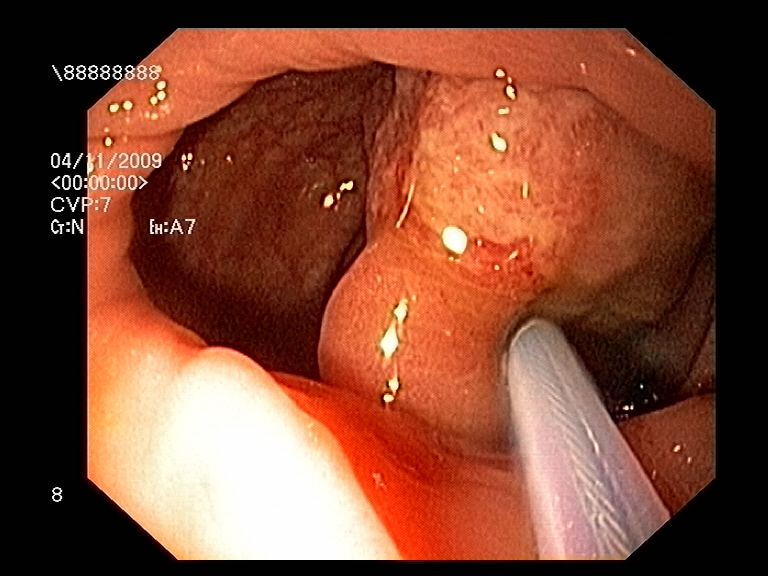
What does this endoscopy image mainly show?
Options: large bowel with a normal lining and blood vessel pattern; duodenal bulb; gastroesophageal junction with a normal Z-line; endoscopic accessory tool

endoscopic accessory tool